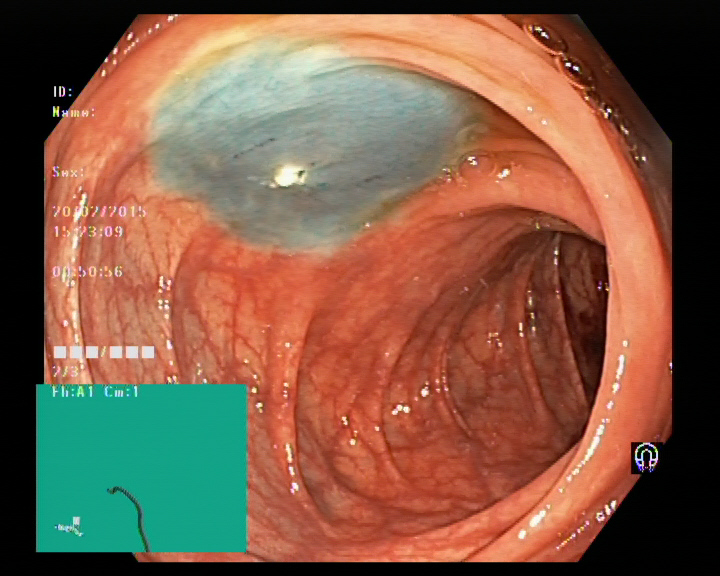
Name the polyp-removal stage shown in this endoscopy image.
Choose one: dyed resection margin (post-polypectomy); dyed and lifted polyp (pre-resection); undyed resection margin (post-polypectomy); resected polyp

dyed resection margin (post-polypectomy)